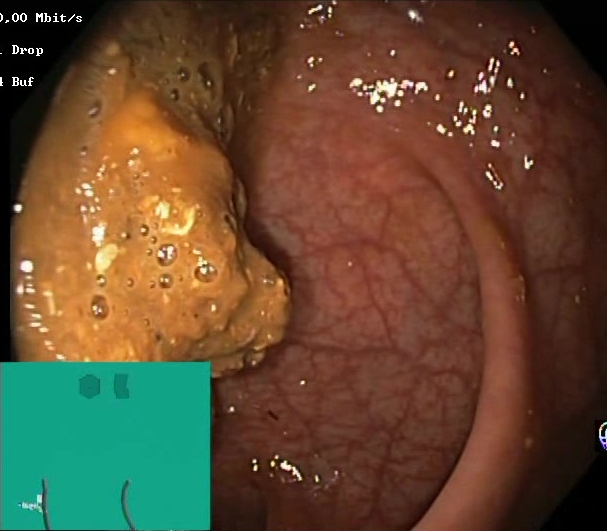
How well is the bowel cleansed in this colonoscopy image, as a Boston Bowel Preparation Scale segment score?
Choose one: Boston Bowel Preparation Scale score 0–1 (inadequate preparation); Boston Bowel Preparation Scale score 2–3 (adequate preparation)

Boston Bowel Preparation Scale score 0–1 (inadequate preparation)